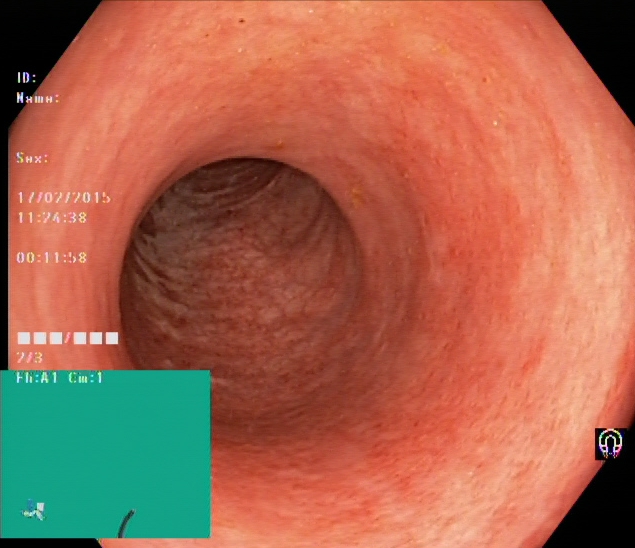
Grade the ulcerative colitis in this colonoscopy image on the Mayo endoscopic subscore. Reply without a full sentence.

ulcerative colitis, Mayo endoscopic subscore 1